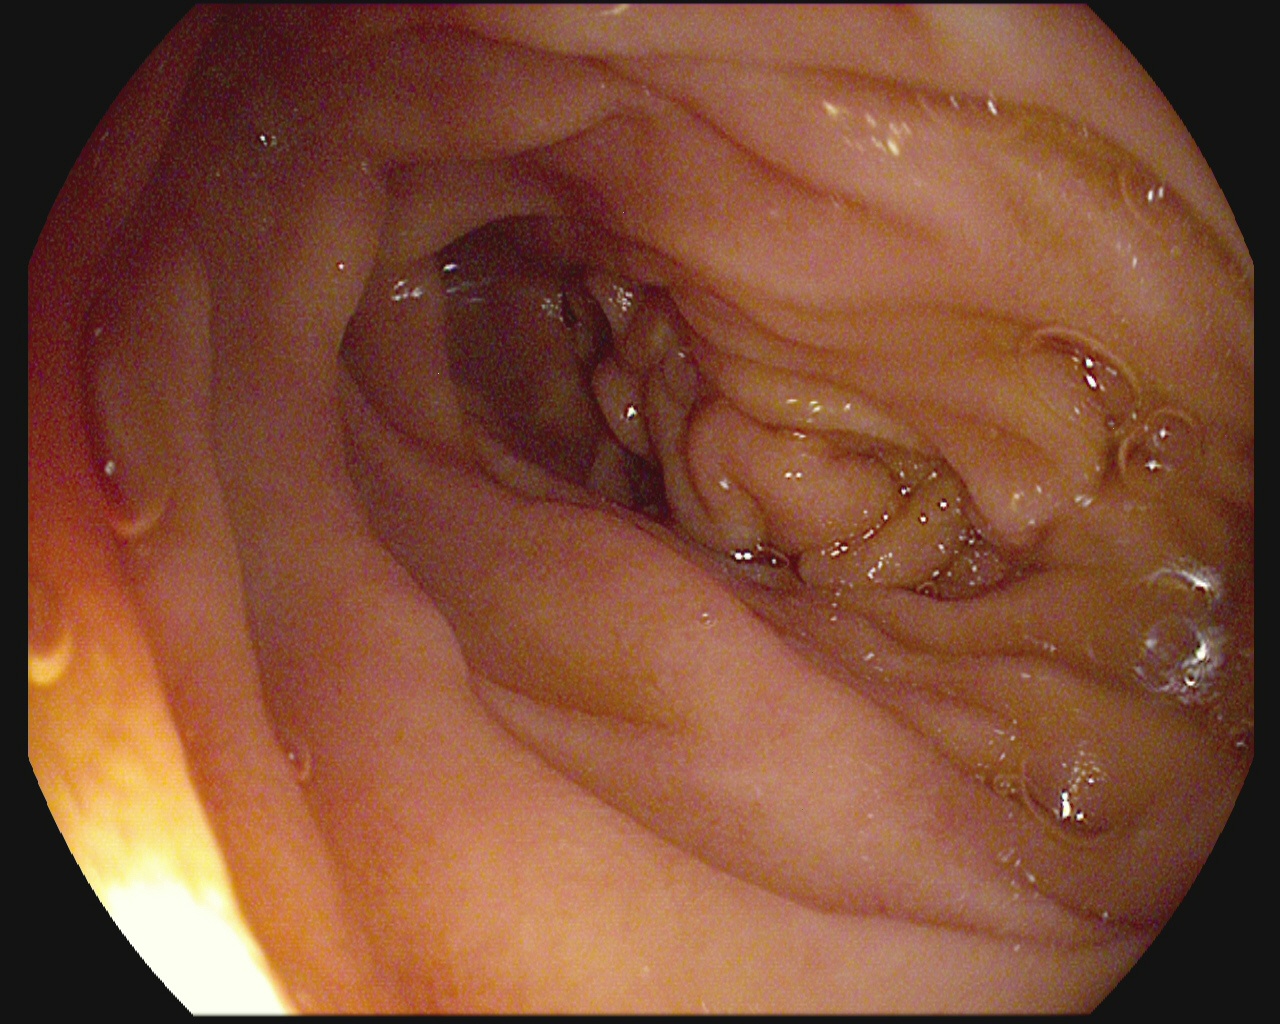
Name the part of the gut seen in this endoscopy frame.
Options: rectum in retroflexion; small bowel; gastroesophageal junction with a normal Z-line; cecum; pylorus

small bowel